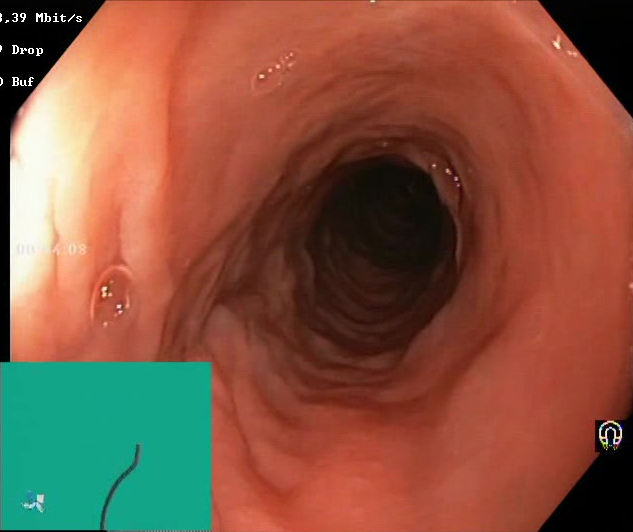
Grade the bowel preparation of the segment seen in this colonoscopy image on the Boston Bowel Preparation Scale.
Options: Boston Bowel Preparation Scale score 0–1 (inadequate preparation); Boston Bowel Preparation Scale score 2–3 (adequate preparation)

Boston Bowel Preparation Scale score 2–3 (adequate preparation)